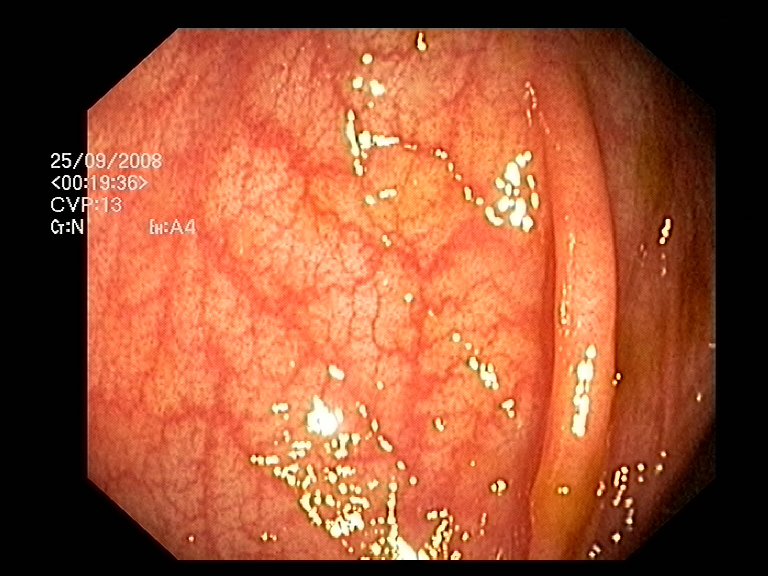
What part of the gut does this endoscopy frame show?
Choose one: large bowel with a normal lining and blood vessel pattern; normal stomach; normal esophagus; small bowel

large bowel with a normal lining and blood vessel pattern